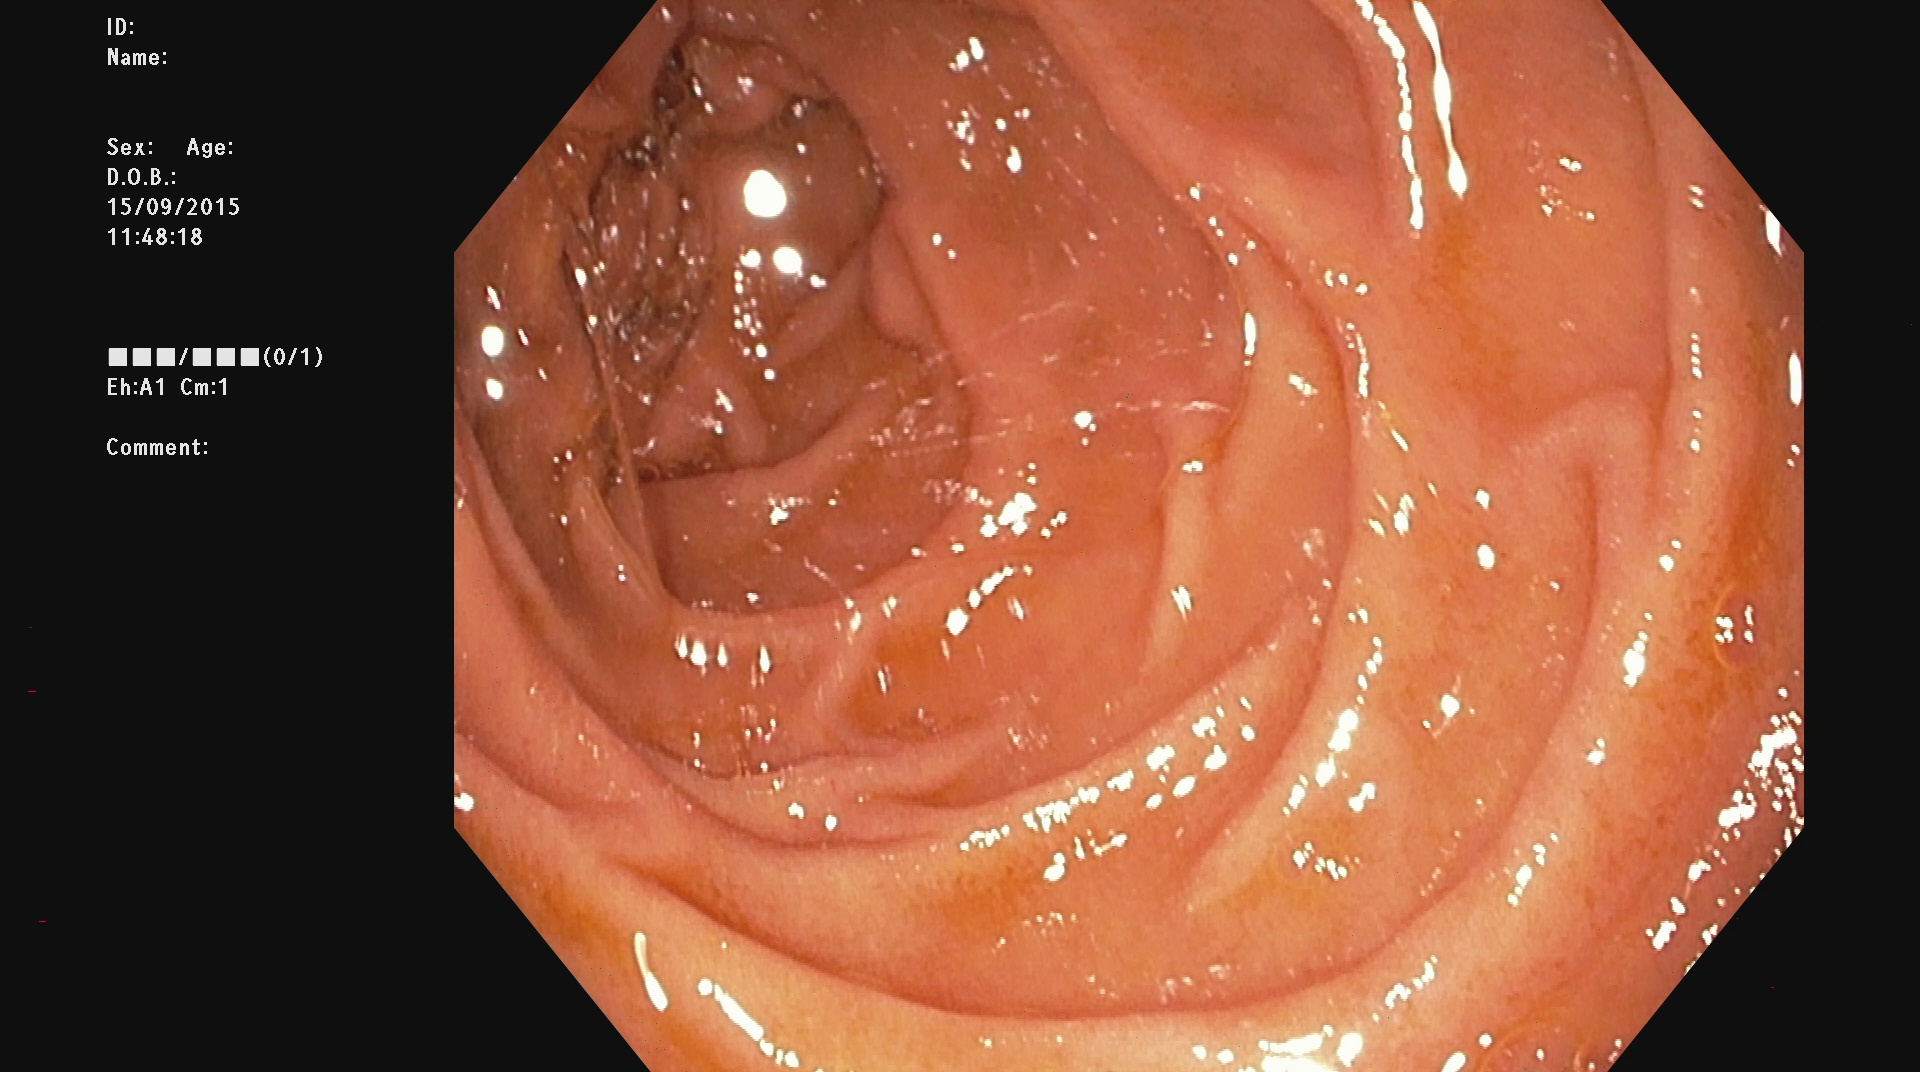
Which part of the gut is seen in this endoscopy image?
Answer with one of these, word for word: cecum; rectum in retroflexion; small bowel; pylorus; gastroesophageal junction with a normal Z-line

small bowel